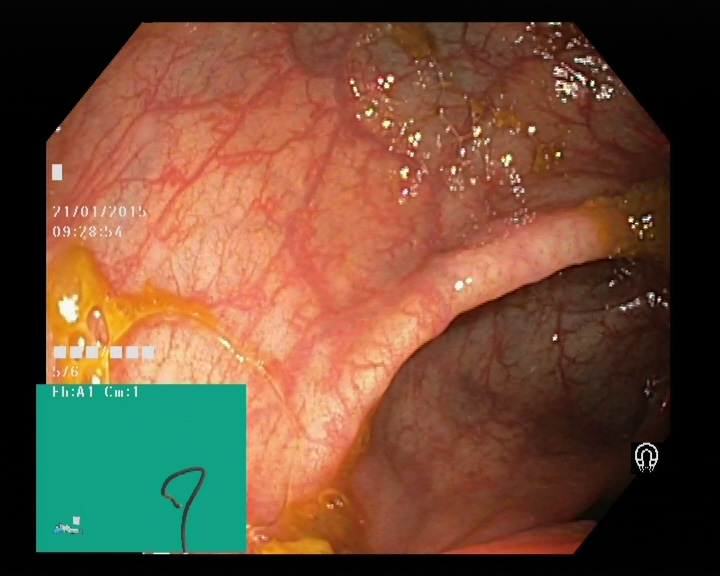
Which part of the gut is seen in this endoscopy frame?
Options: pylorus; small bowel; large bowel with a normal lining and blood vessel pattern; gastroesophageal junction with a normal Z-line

large bowel with a normal lining and blood vessel pattern